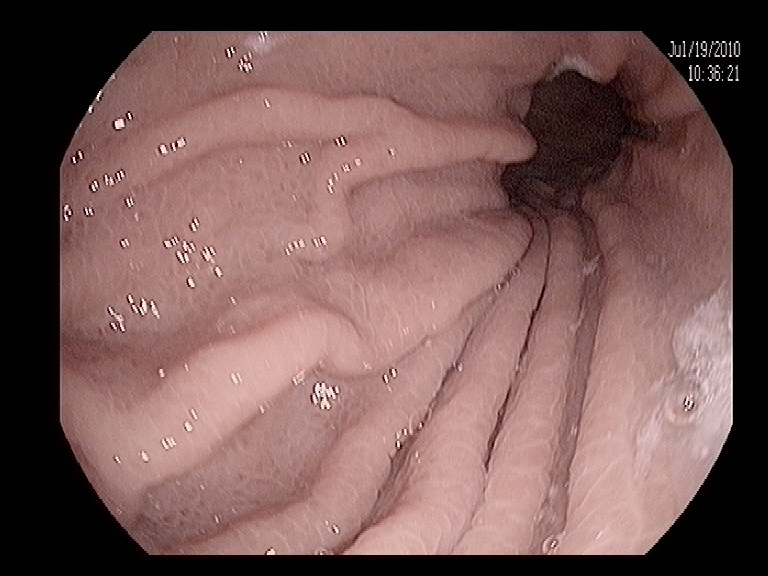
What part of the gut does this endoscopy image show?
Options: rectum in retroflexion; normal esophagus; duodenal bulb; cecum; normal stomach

normal stomach